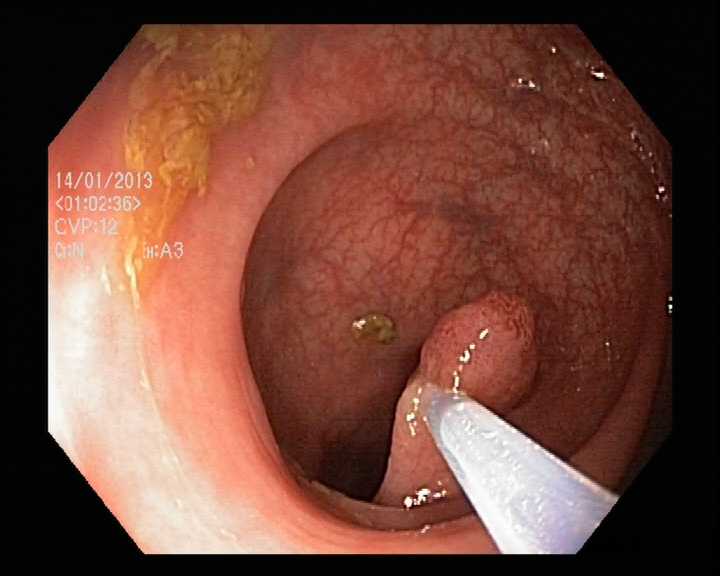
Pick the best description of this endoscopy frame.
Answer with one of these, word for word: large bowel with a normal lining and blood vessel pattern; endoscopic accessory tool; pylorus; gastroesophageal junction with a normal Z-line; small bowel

endoscopic accessory tool